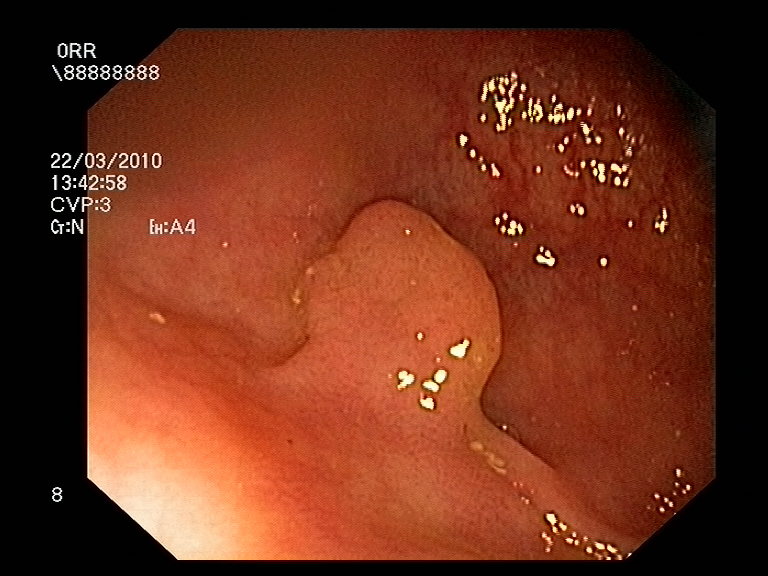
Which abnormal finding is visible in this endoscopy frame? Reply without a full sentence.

colon polyp